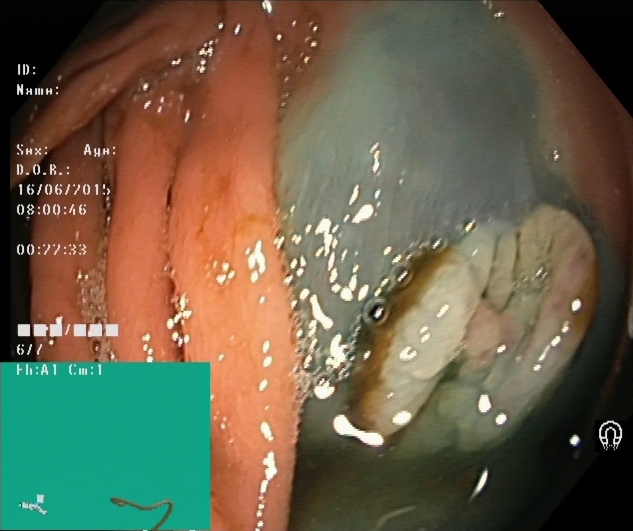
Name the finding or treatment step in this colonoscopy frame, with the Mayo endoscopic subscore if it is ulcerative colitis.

dyed and lifted polyp (pre-resection)